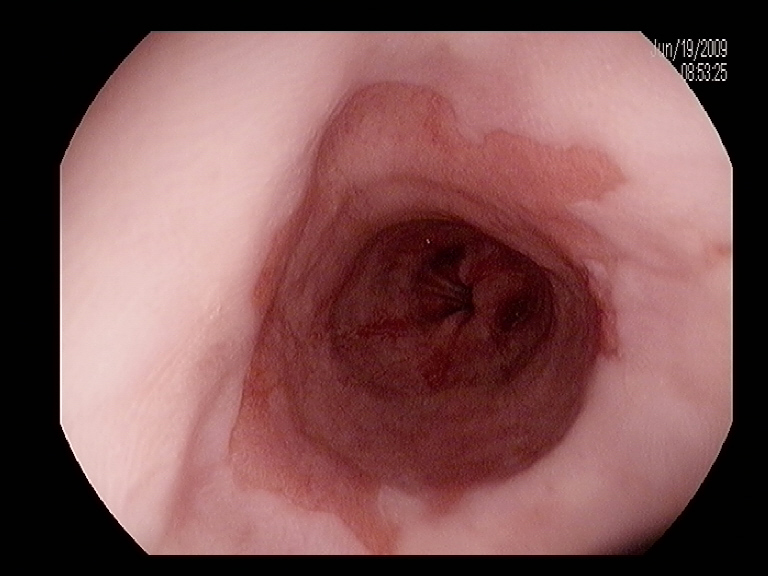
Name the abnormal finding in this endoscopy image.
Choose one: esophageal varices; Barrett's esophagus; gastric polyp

Barrett's esophagus